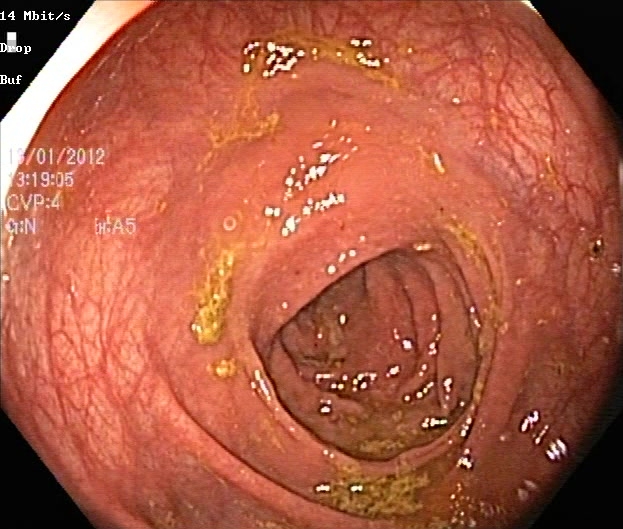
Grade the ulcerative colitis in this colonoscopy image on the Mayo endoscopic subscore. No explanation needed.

ulcerative colitis, Mayo endoscopic subscore 0–1